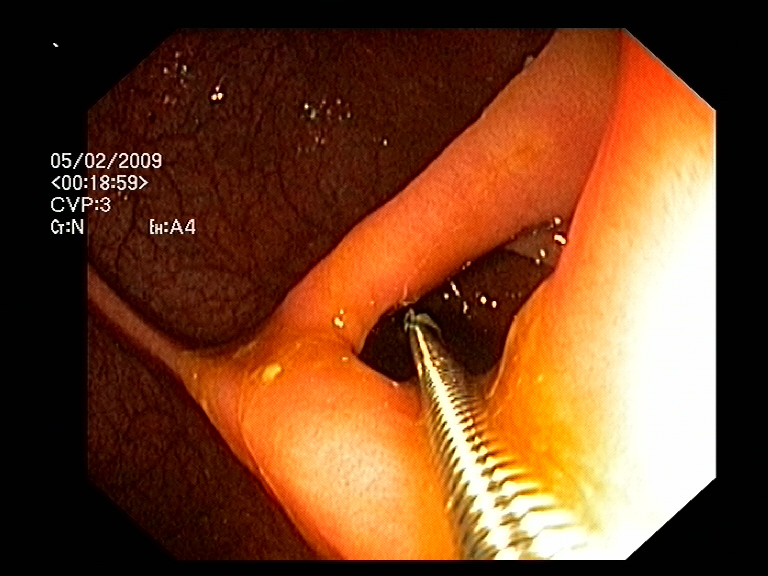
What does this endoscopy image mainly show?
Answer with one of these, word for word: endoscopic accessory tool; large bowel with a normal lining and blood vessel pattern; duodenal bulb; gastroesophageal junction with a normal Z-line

endoscopic accessory tool